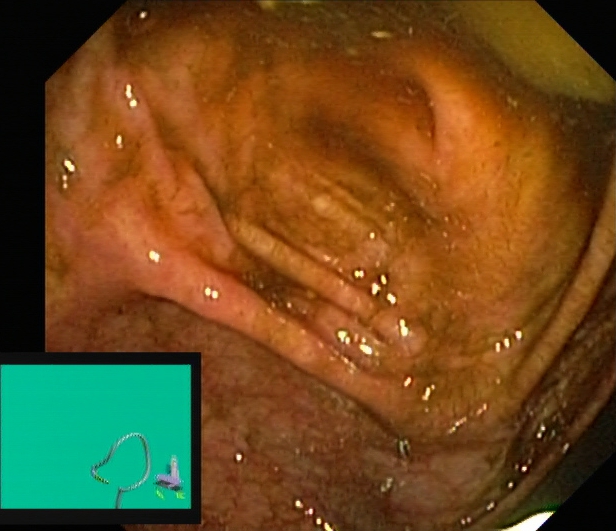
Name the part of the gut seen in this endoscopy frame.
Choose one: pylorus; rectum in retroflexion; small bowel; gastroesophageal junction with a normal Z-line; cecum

cecum